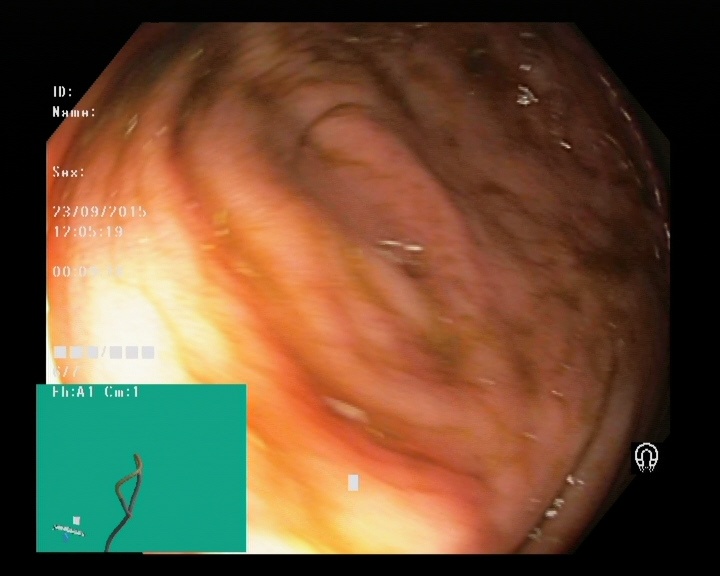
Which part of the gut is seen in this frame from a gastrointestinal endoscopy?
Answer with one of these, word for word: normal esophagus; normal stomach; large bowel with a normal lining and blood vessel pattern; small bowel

large bowel with a normal lining and blood vessel pattern